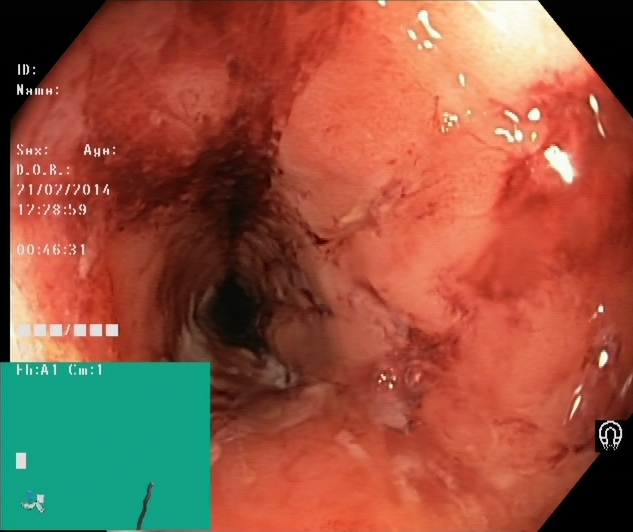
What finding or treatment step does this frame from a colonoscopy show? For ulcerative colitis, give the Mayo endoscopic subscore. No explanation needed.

ulcerative colitis, Mayo endoscopic subscore 2